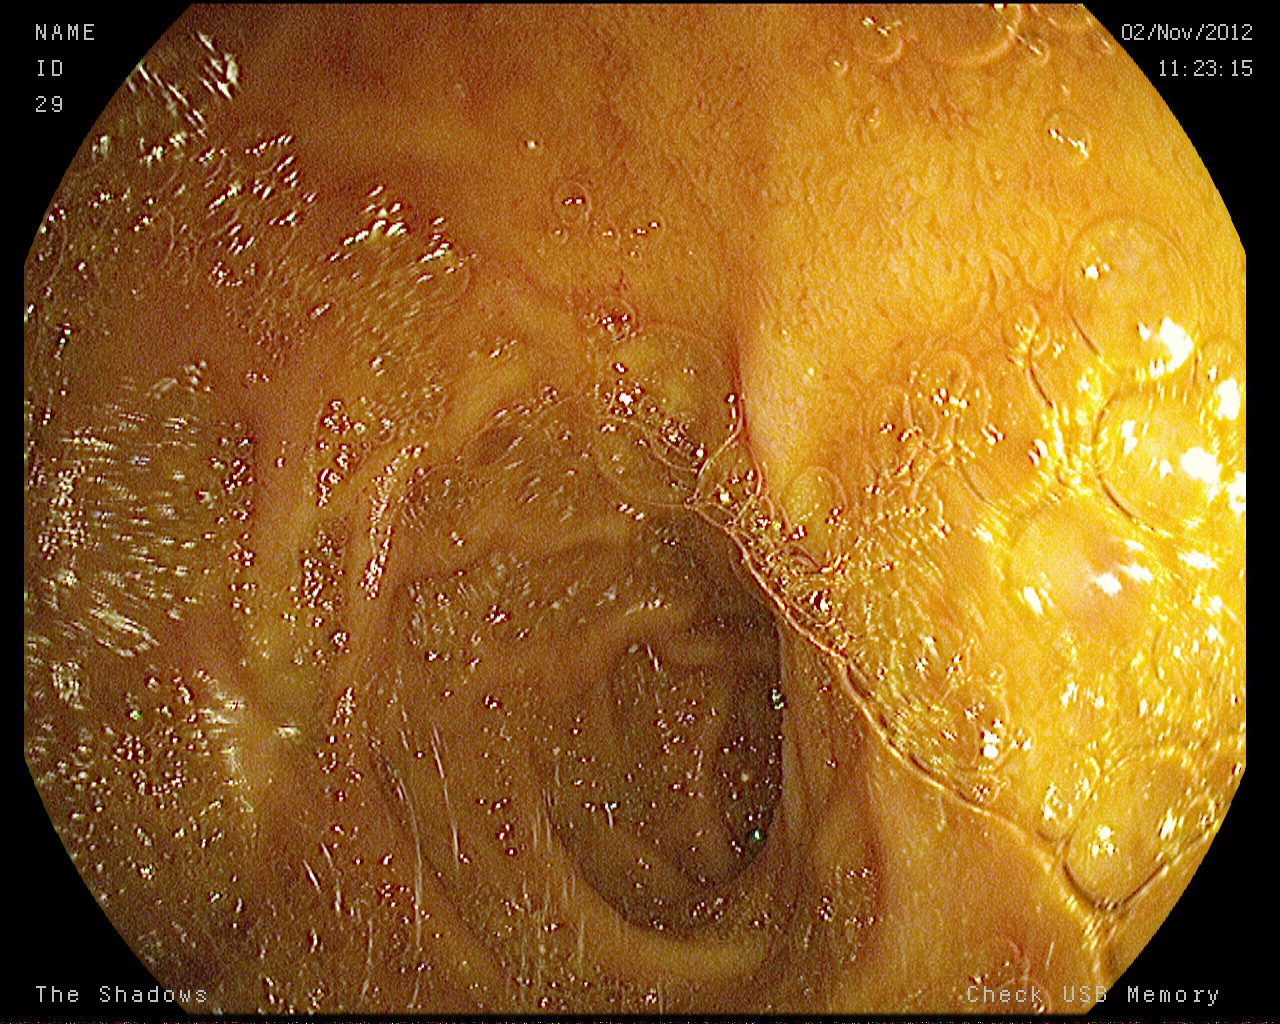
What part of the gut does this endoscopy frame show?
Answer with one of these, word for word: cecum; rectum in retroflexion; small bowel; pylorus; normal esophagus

small bowel